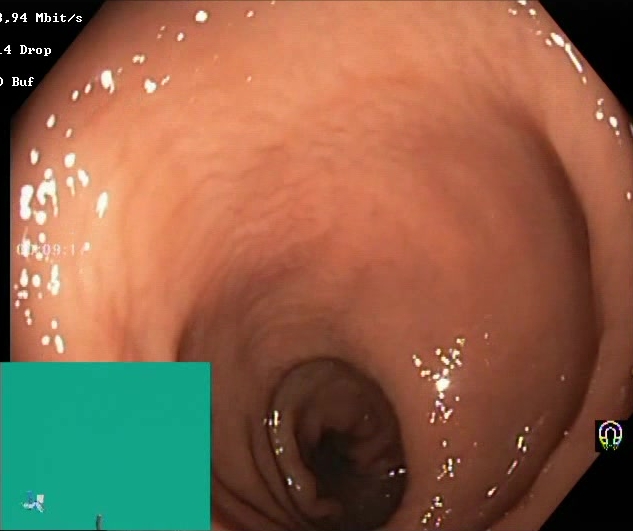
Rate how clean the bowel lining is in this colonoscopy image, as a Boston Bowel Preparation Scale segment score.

Boston Bowel Preparation Scale score 2–3 (adequate preparation)